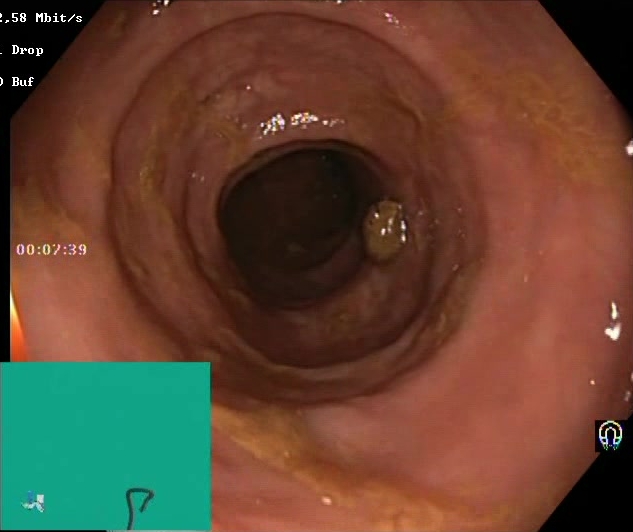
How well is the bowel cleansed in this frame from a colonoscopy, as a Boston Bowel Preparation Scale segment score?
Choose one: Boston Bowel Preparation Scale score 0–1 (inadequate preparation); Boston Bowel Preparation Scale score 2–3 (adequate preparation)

Boston Bowel Preparation Scale score 2–3 (adequate preparation)